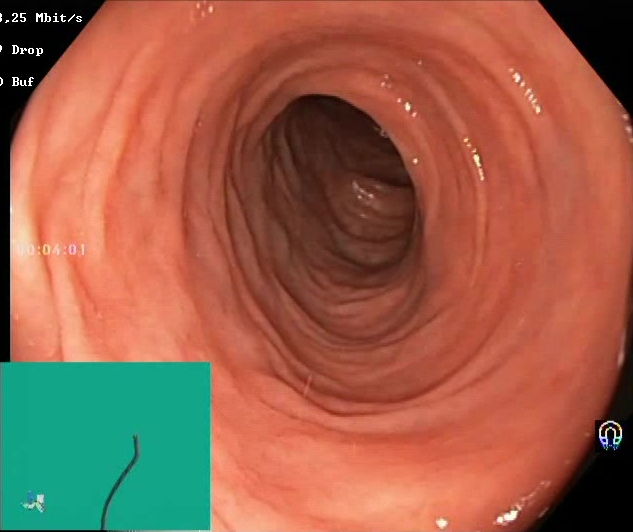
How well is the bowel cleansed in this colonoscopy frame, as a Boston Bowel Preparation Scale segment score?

Boston Bowel Preparation Scale score 2–3 (adequate preparation)